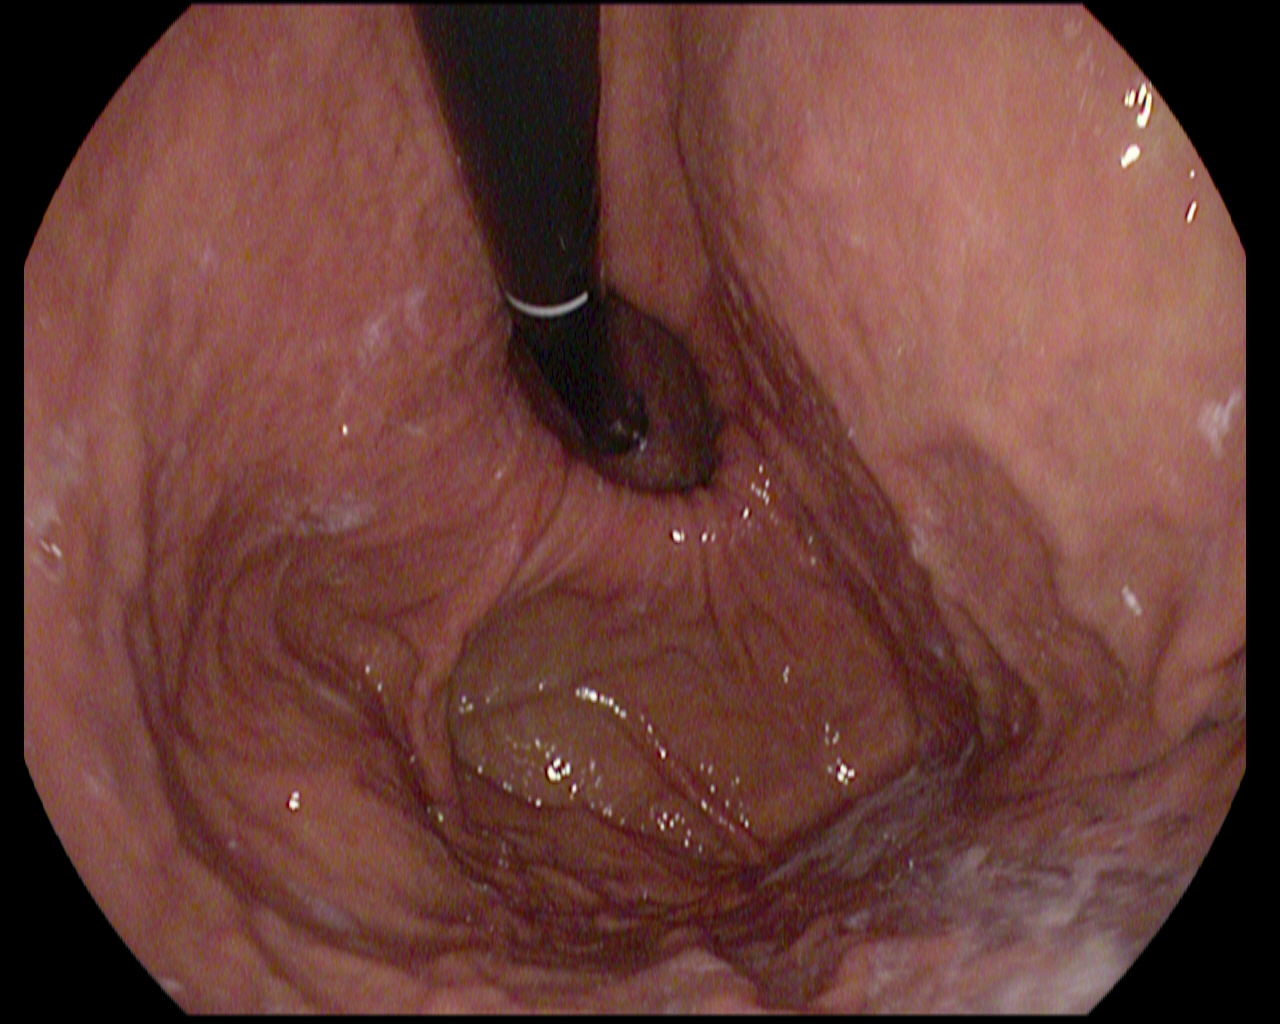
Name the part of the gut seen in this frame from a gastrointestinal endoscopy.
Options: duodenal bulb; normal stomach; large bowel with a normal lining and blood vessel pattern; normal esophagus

normal stomach